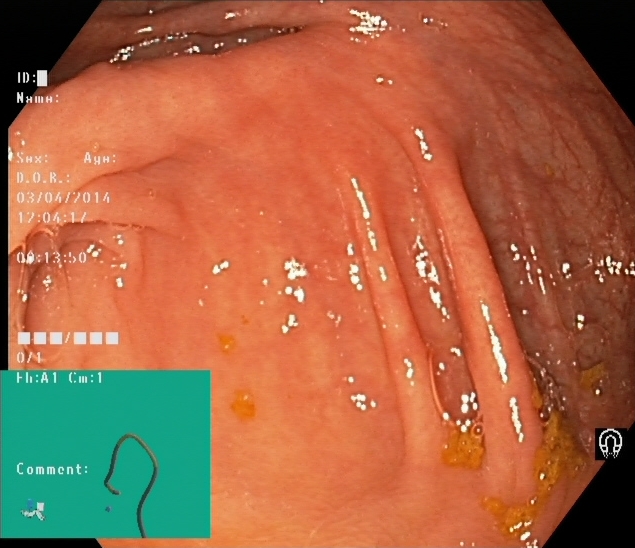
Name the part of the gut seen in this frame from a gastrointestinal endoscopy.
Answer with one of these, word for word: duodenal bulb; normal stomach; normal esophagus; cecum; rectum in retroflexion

cecum